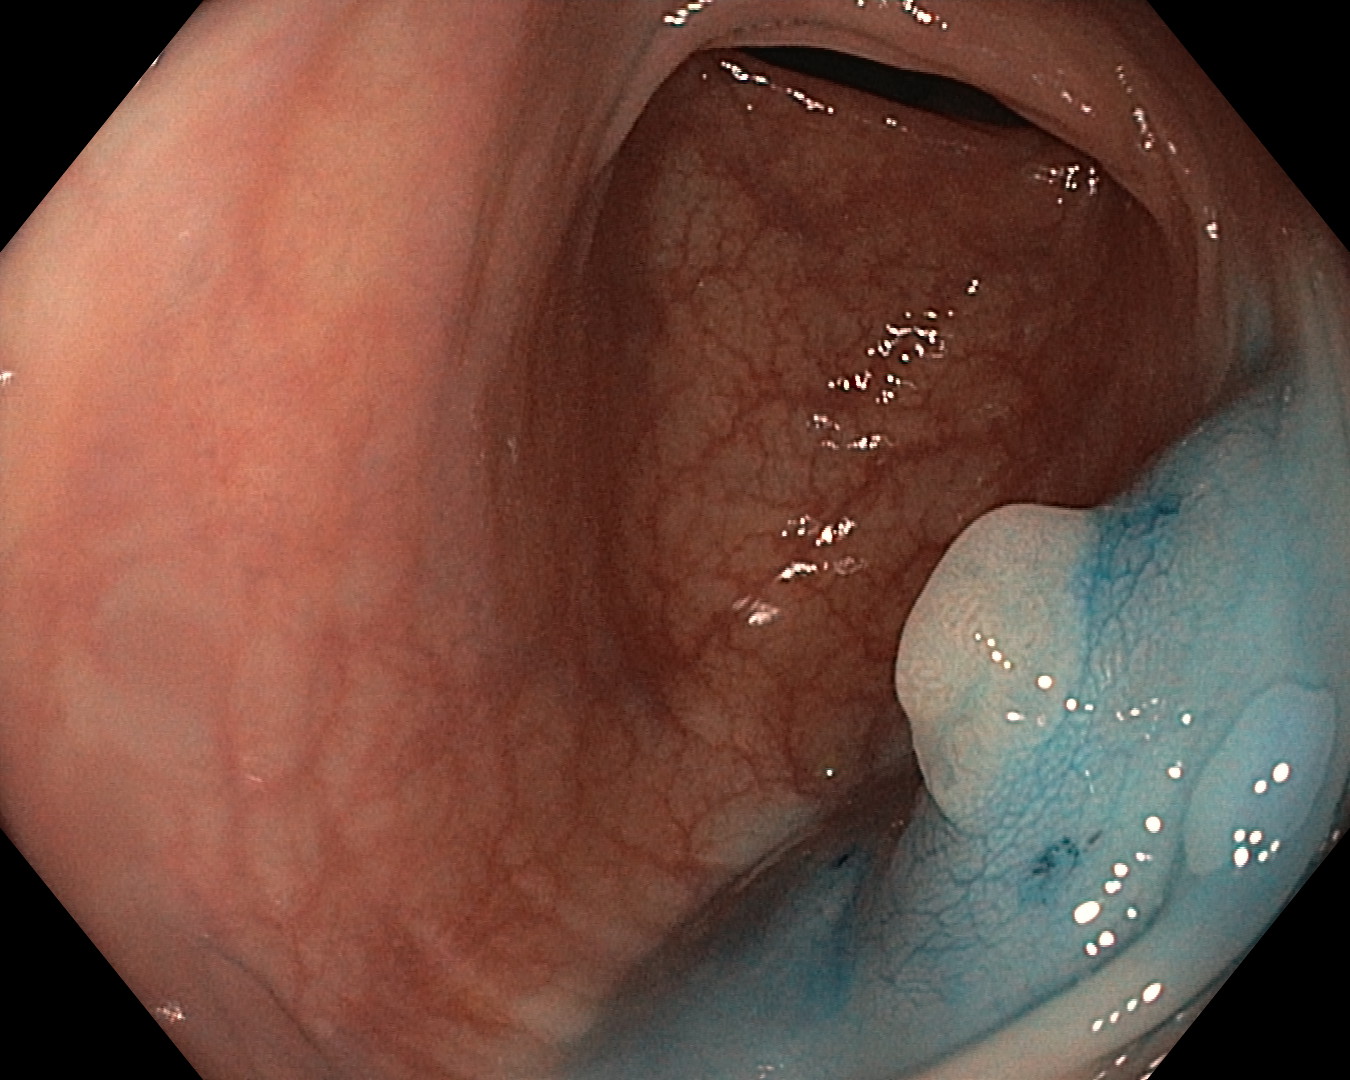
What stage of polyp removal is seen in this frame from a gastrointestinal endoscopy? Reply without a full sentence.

dyed and lifted polyp (pre-resection)